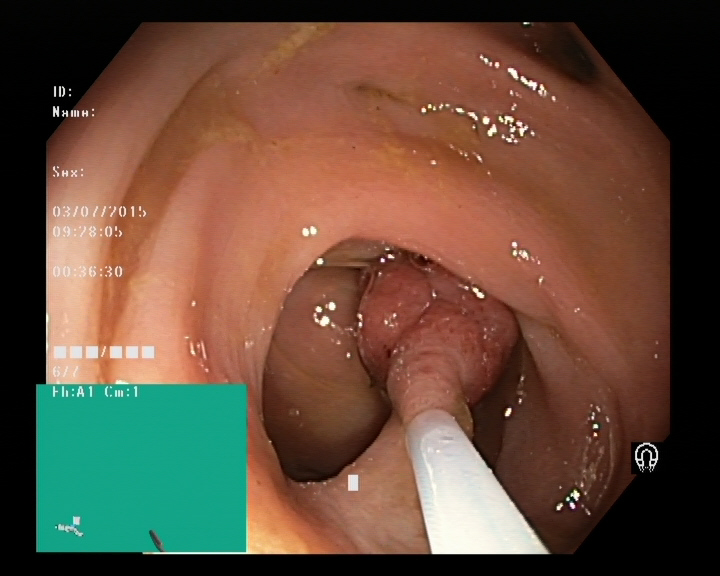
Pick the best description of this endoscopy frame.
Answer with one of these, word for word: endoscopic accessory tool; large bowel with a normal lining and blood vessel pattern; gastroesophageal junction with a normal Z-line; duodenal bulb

endoscopic accessory tool